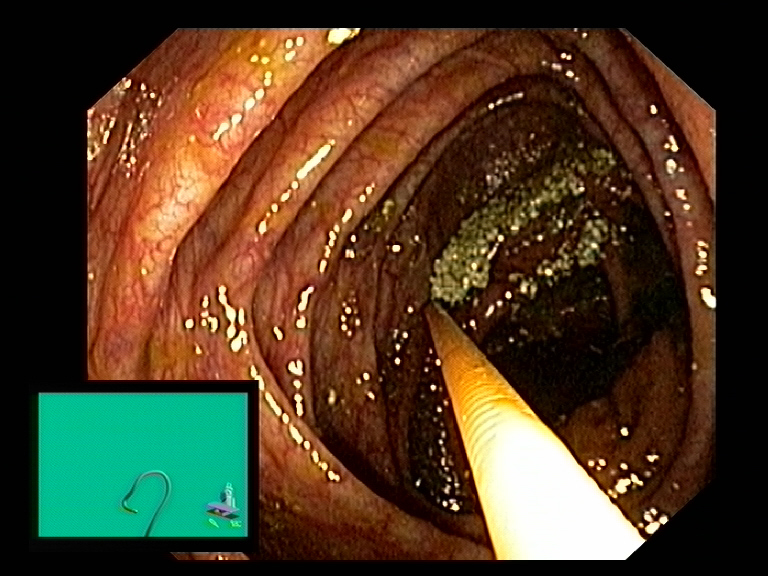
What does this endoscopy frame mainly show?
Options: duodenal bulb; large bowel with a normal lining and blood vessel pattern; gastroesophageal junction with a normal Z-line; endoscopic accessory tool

endoscopic accessory tool